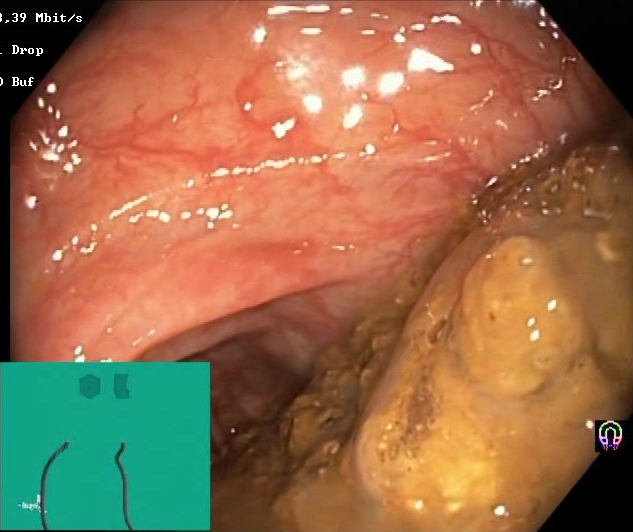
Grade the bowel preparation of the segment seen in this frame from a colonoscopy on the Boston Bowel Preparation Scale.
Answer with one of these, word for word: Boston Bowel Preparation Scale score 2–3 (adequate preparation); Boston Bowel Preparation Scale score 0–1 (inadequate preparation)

Boston Bowel Preparation Scale score 0–1 (inadequate preparation)